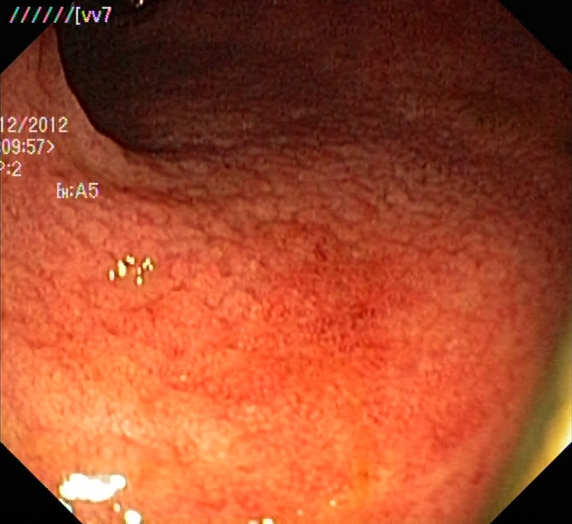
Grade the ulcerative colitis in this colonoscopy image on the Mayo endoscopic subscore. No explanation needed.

ulcerative colitis, Mayo endoscopic subscore 2